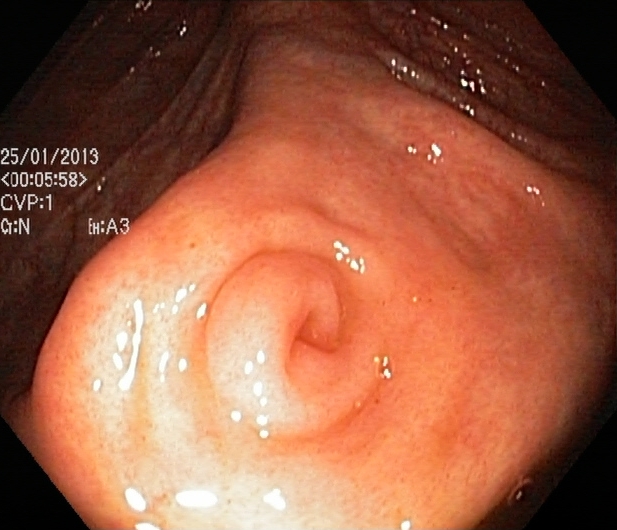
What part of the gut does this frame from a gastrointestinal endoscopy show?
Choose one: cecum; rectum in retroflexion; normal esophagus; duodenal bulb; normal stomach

cecum